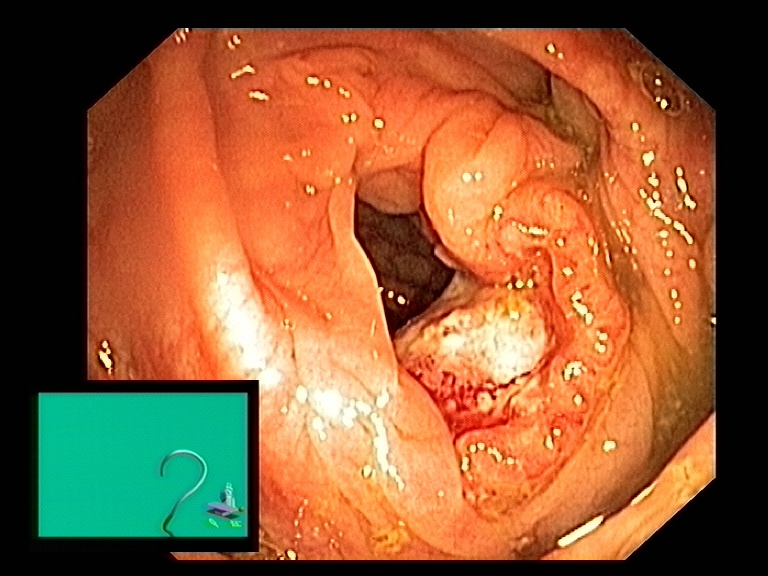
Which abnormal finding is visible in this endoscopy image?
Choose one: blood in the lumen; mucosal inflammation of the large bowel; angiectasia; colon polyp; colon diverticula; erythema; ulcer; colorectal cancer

colorectal cancer